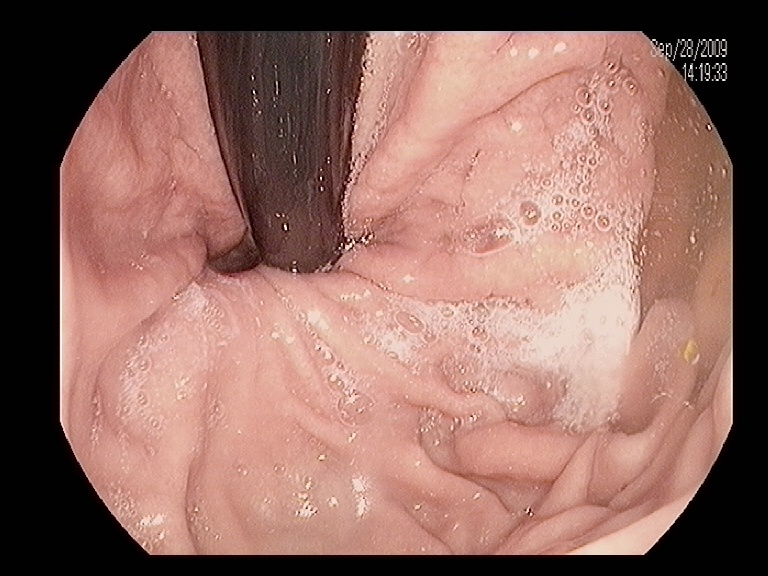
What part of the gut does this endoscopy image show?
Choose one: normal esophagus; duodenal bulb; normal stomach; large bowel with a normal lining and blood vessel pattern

normal stomach